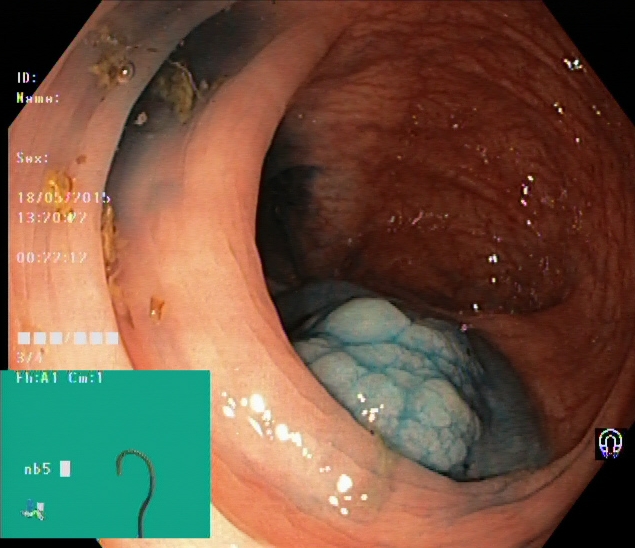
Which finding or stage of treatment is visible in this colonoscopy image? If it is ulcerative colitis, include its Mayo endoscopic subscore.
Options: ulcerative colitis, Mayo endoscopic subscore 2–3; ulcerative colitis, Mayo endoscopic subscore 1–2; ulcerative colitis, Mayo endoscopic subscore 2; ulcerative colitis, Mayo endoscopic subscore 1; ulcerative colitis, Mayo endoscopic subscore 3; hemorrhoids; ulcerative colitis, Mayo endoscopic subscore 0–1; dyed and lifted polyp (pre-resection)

dyed and lifted polyp (pre-resection)